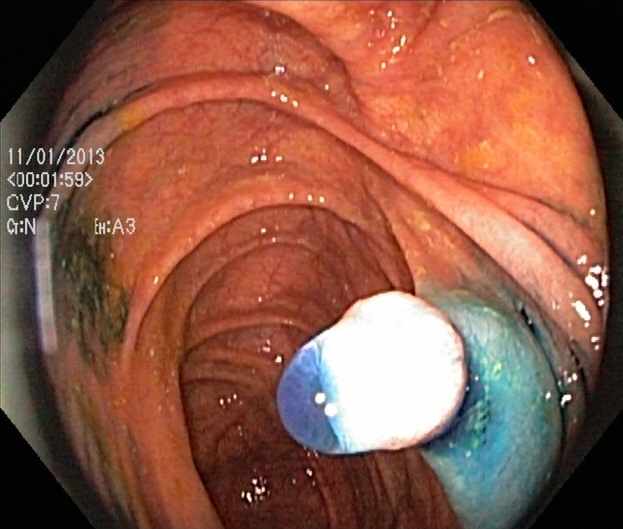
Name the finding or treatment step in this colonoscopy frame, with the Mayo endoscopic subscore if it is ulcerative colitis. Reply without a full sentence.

dyed and lifted polyp (pre-resection)